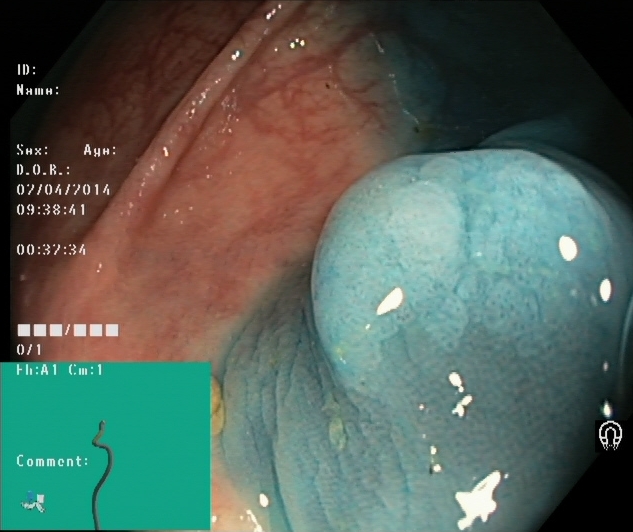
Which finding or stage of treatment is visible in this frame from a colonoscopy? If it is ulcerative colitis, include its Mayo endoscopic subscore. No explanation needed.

dyed and lifted polyp (pre-resection)